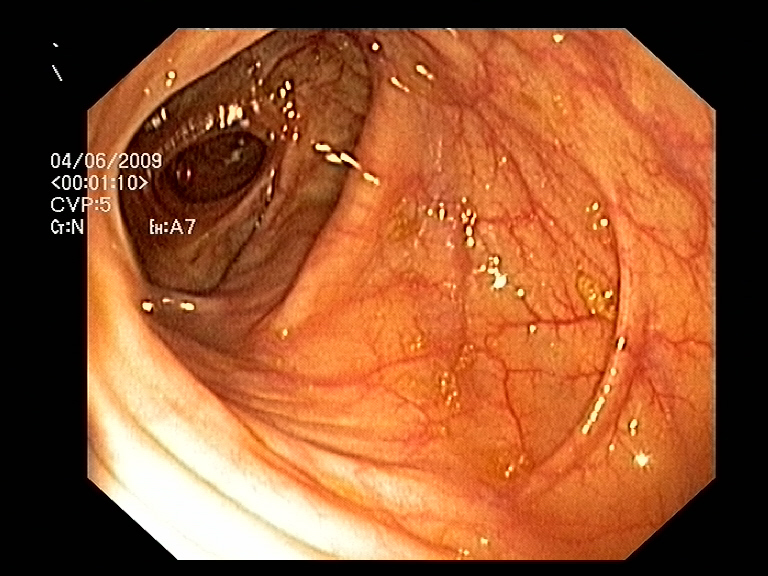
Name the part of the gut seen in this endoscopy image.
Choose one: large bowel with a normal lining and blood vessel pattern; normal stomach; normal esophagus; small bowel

large bowel with a normal lining and blood vessel pattern